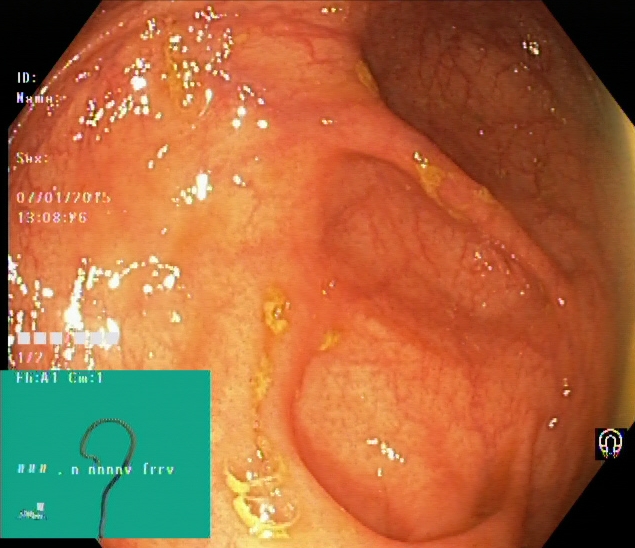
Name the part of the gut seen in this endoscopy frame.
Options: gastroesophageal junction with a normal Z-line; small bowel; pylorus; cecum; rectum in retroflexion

cecum